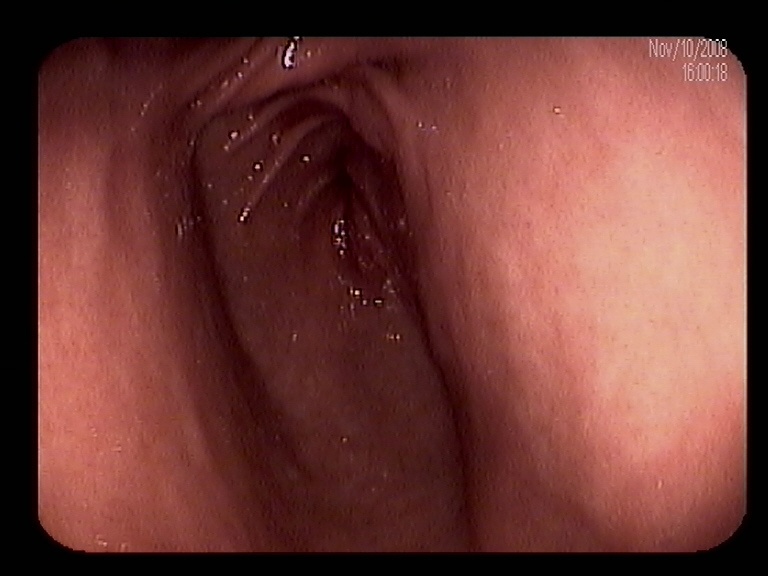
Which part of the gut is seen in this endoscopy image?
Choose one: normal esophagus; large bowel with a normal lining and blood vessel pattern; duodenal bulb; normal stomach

normal stomach